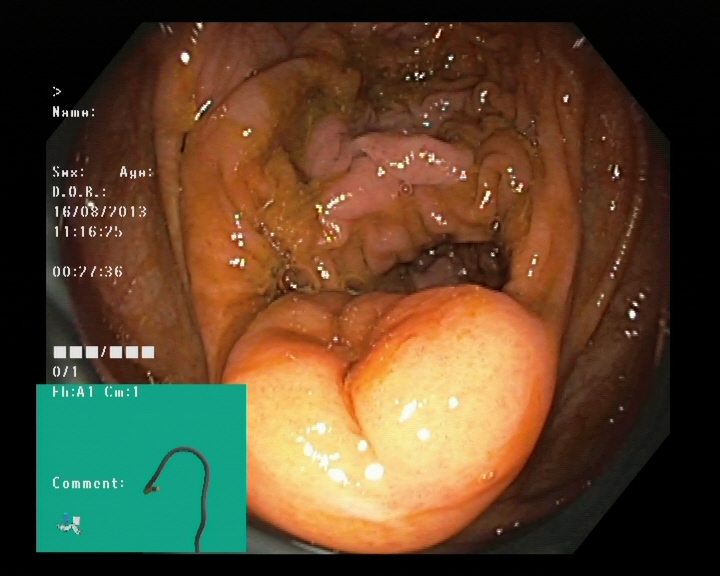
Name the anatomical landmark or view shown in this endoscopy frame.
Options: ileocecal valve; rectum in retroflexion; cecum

ileocecal valve